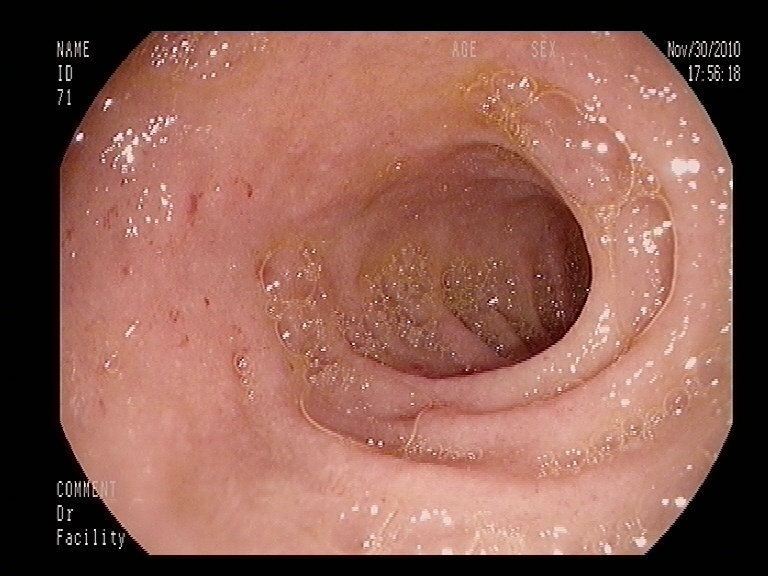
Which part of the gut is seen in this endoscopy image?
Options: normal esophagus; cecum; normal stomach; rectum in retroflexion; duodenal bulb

duodenal bulb